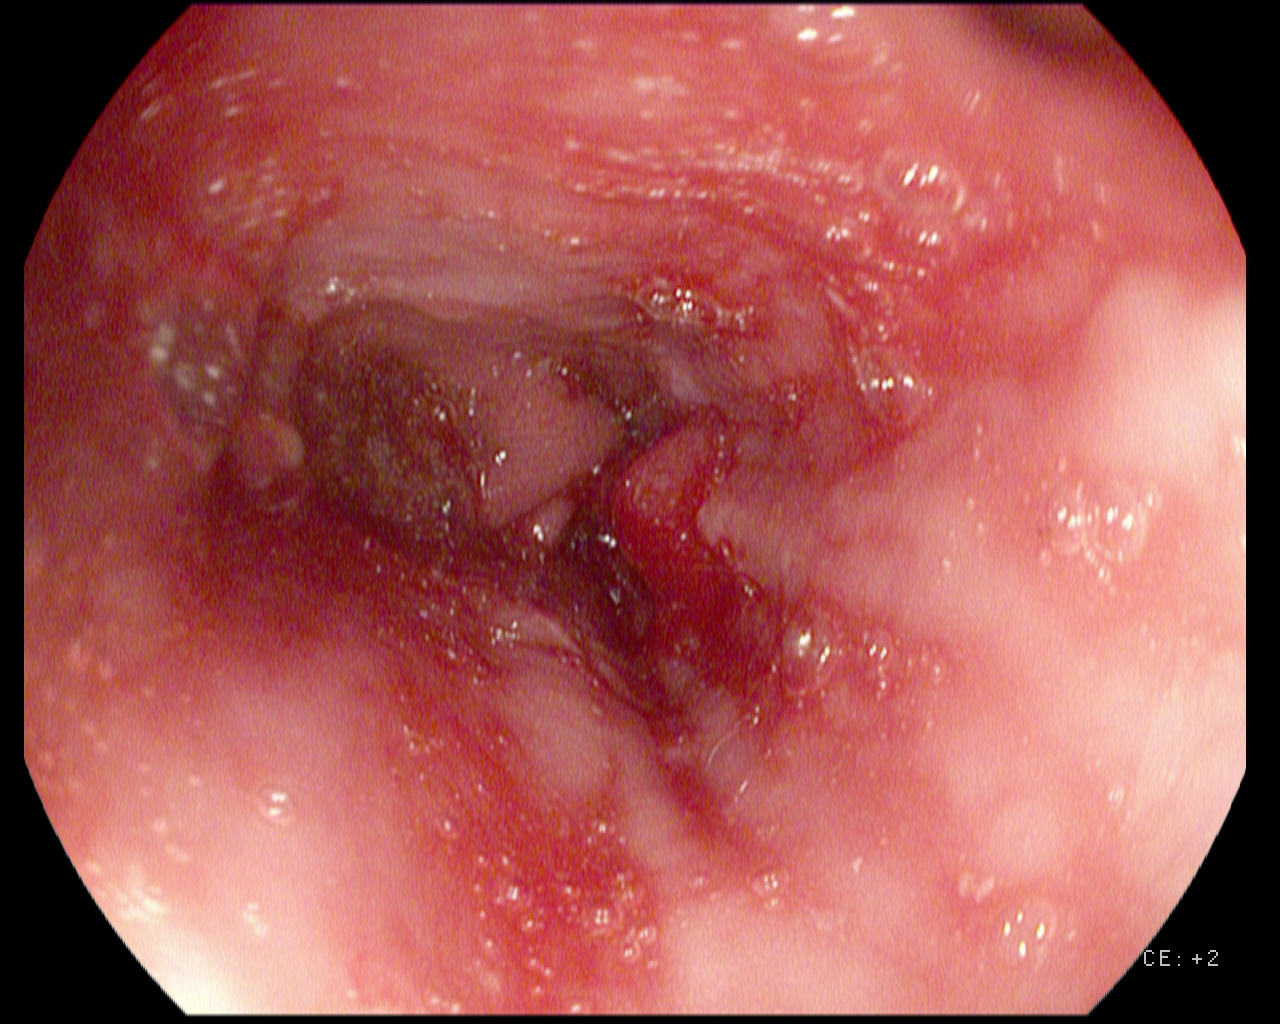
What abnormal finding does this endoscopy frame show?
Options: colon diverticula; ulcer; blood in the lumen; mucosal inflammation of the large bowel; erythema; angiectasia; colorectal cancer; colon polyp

blood in the lumen